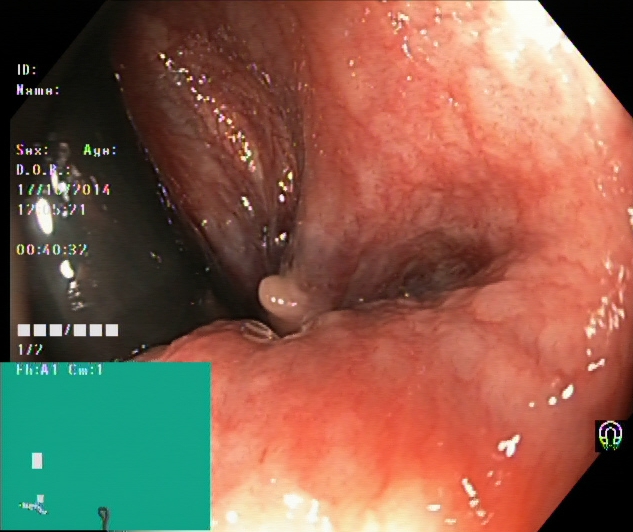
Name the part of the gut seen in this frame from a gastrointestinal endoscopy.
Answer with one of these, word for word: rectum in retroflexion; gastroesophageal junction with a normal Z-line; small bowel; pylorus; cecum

rectum in retroflexion